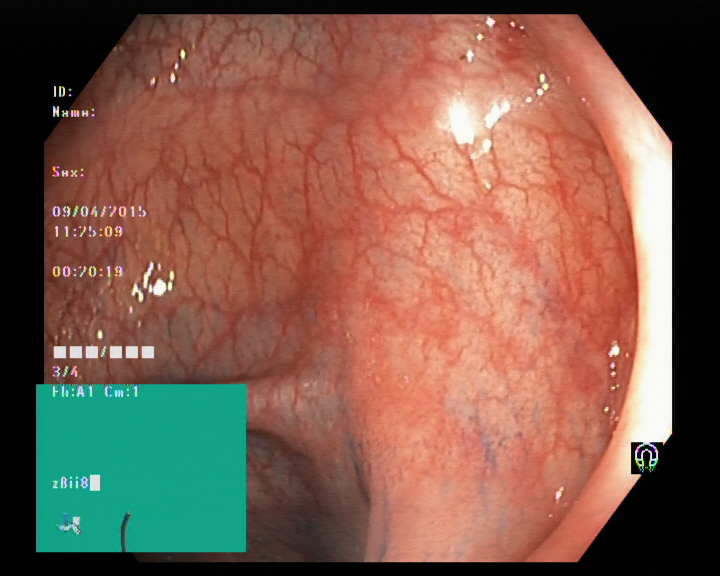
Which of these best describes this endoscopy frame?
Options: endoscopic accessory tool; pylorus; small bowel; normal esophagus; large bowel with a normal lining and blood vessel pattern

large bowel with a normal lining and blood vessel pattern